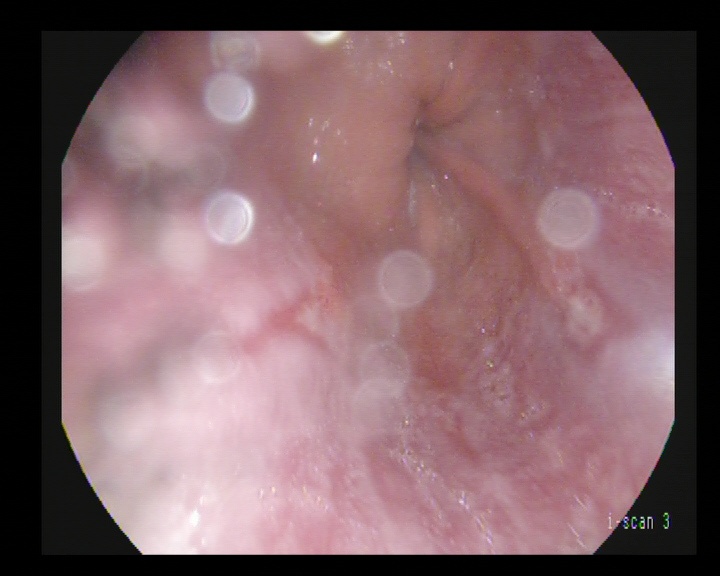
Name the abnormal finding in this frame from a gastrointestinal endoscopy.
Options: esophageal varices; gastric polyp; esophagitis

esophagitis